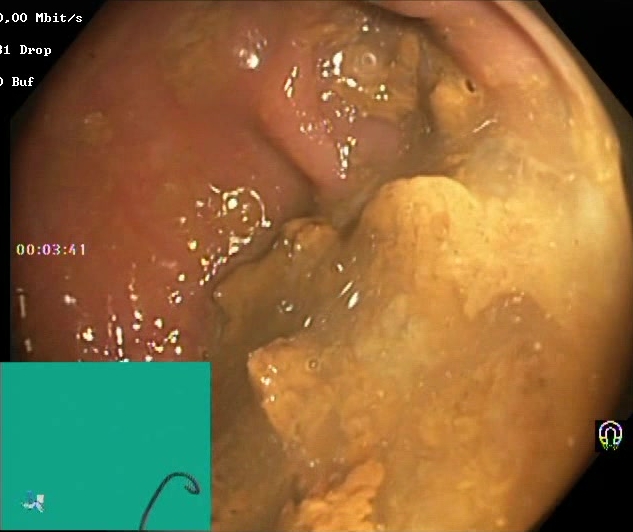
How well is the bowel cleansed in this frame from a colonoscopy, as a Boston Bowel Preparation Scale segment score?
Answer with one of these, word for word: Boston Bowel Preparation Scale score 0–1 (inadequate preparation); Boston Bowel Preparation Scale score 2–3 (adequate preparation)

Boston Bowel Preparation Scale score 0–1 (inadequate preparation)